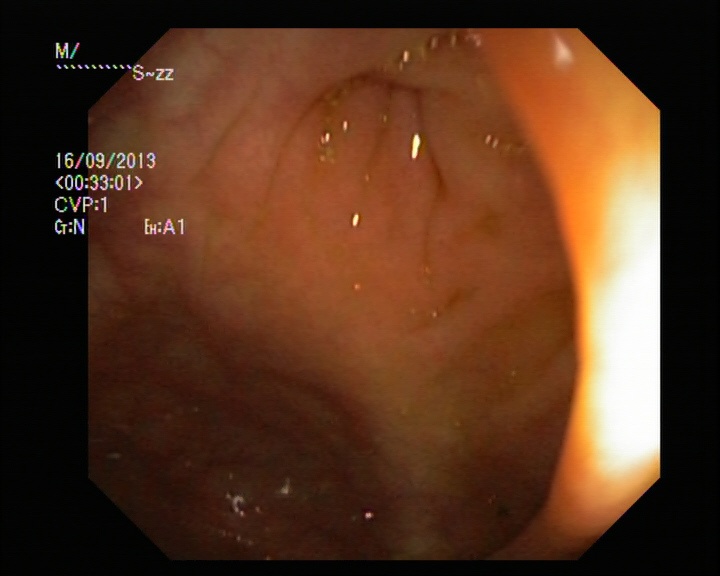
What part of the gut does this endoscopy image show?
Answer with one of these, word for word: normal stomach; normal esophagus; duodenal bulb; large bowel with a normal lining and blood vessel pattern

large bowel with a normal lining and blood vessel pattern